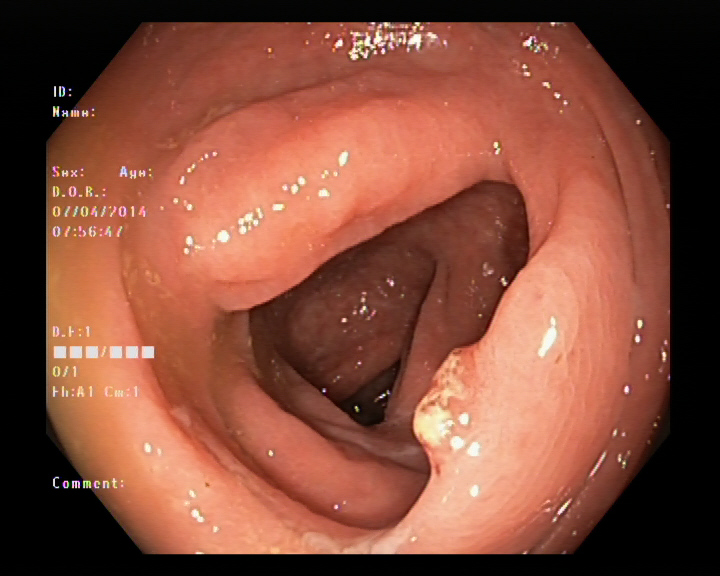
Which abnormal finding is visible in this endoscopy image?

colon polyp